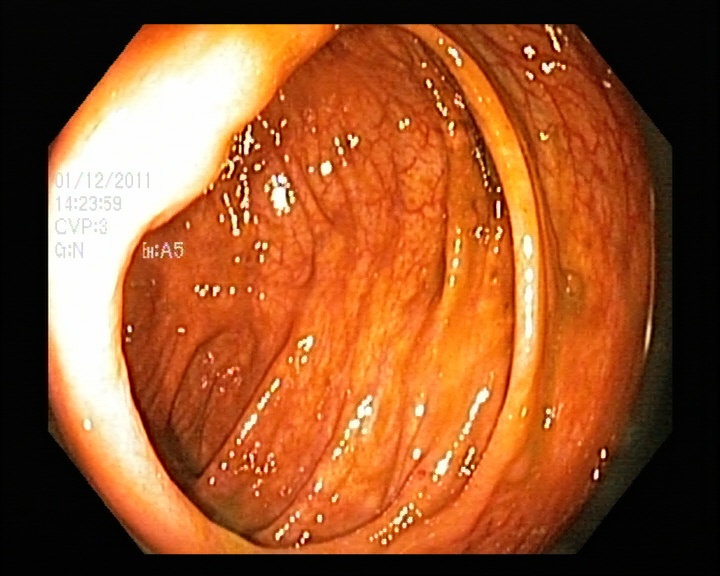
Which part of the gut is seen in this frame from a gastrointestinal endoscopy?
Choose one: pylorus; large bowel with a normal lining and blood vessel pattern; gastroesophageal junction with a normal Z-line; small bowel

large bowel with a normal lining and blood vessel pattern